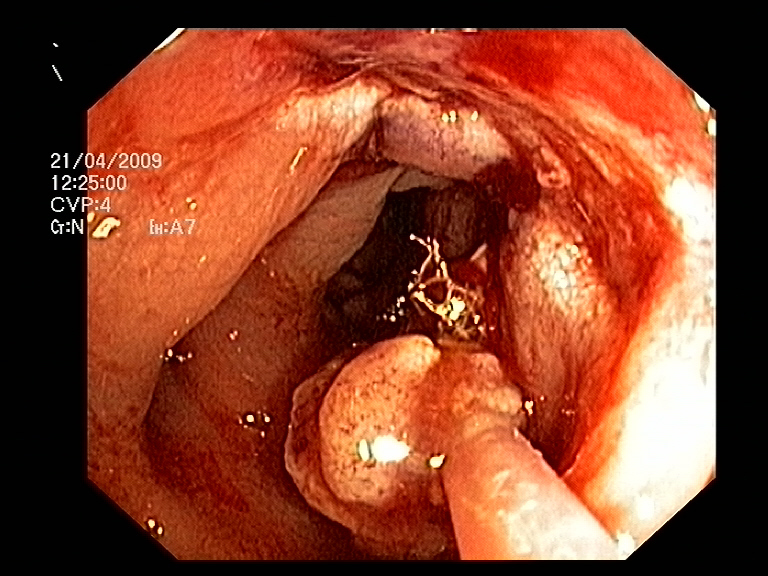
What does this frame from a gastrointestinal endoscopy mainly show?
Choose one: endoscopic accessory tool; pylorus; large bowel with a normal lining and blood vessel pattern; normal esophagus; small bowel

endoscopic accessory tool